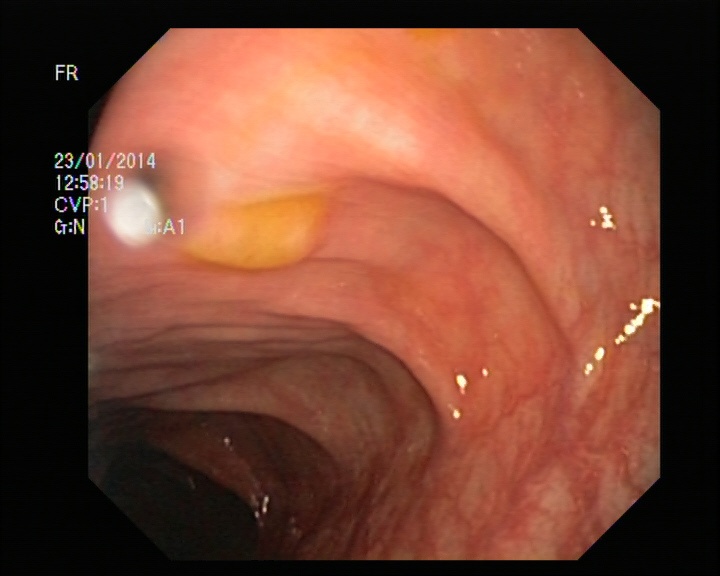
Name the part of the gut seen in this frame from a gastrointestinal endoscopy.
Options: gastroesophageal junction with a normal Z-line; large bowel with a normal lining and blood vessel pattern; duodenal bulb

large bowel with a normal lining and blood vessel pattern